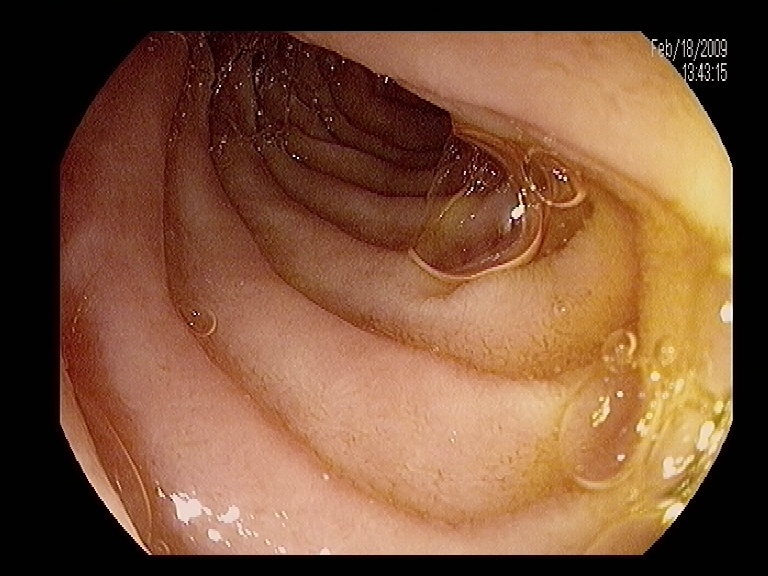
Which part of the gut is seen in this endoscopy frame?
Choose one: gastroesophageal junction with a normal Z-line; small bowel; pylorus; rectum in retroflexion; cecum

small bowel